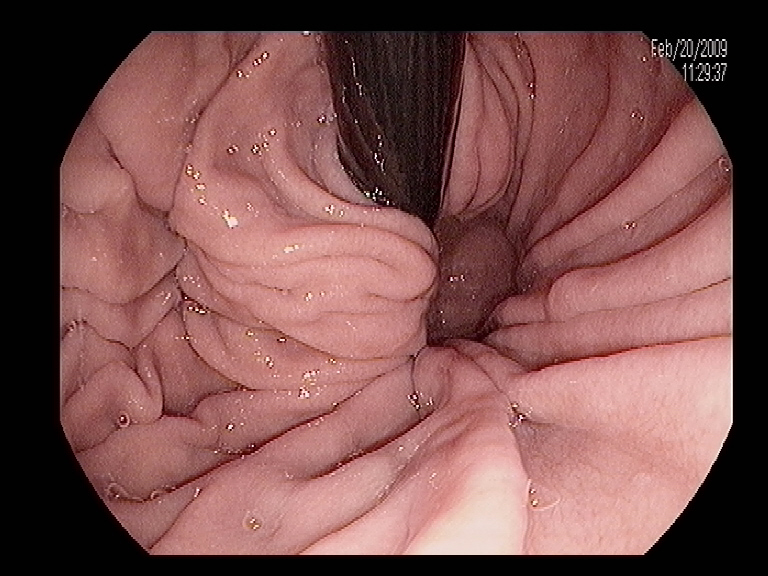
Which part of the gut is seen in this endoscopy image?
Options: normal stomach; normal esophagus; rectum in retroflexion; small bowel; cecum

normal stomach